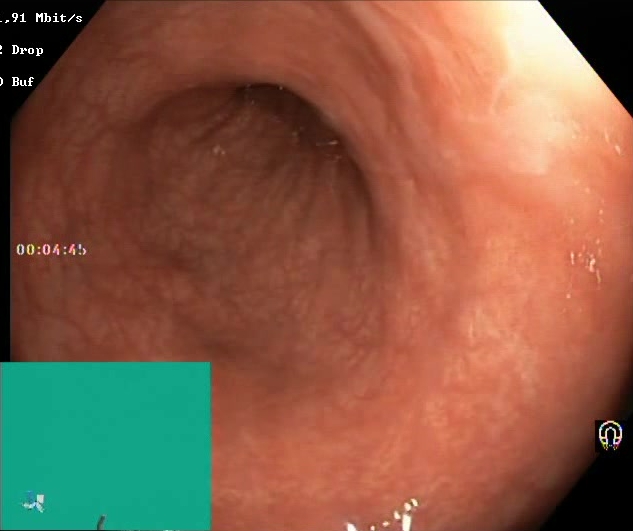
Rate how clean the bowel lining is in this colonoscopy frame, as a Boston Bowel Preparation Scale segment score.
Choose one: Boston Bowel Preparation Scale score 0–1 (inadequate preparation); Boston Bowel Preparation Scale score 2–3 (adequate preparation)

Boston Bowel Preparation Scale score 2–3 (adequate preparation)